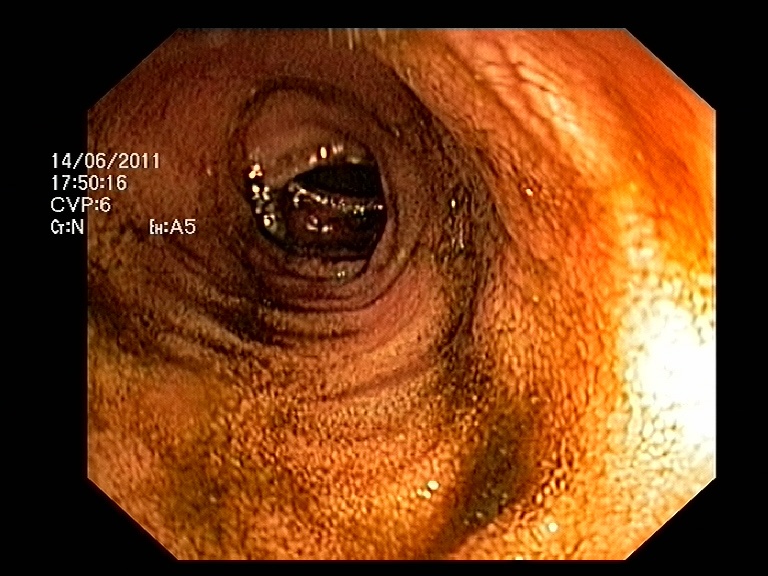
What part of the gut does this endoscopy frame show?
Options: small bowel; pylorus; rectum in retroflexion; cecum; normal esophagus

small bowel